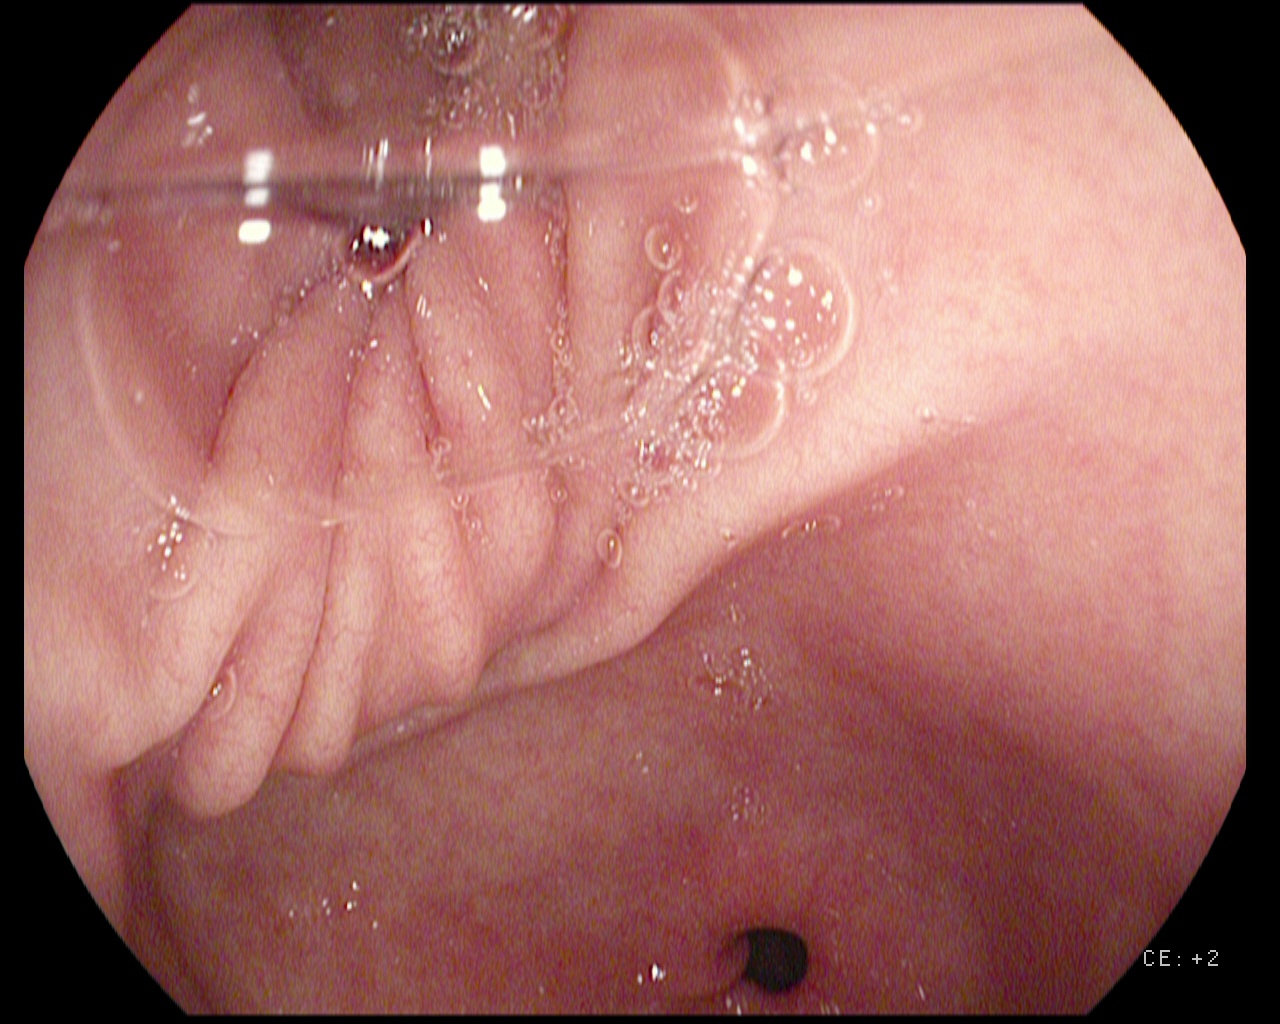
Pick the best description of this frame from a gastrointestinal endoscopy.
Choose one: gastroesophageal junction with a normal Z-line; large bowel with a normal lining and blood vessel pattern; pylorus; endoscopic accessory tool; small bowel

pylorus